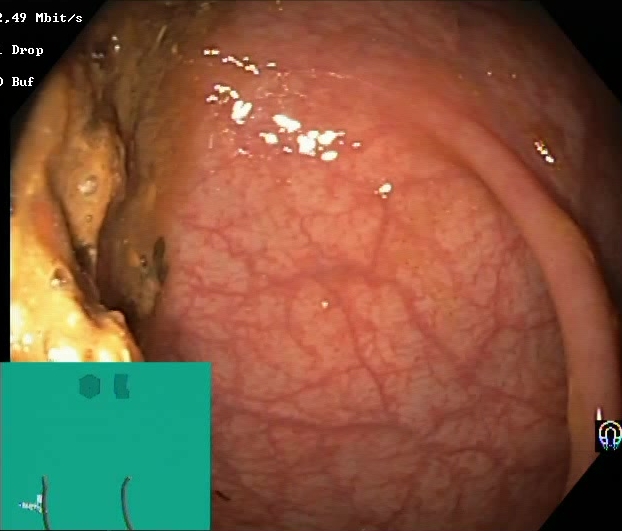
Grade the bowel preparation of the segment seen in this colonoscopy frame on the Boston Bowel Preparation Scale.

Boston Bowel Preparation Scale score 0–1 (inadequate preparation)